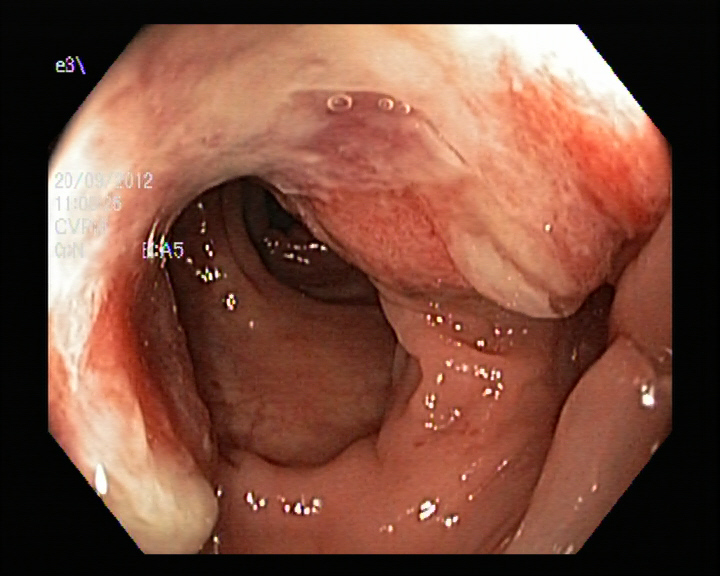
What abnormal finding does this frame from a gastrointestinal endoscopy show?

colorectal cancer